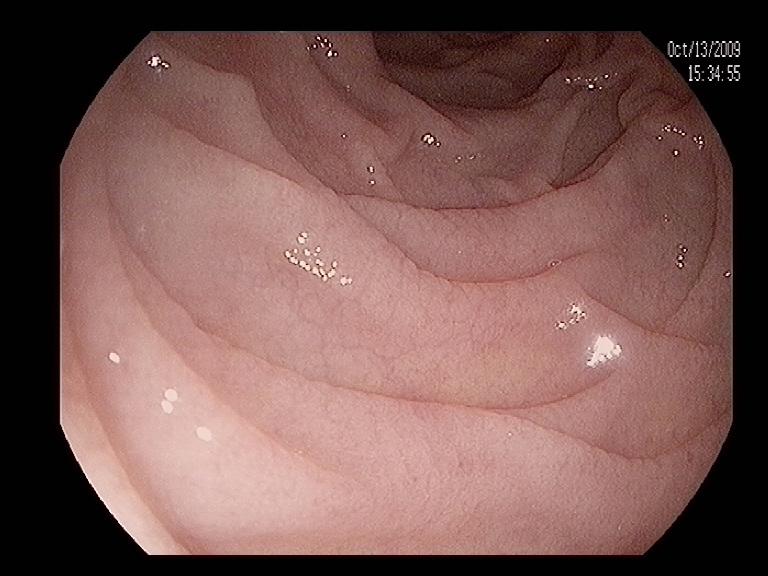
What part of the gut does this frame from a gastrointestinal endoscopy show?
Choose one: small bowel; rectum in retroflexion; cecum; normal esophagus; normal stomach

small bowel